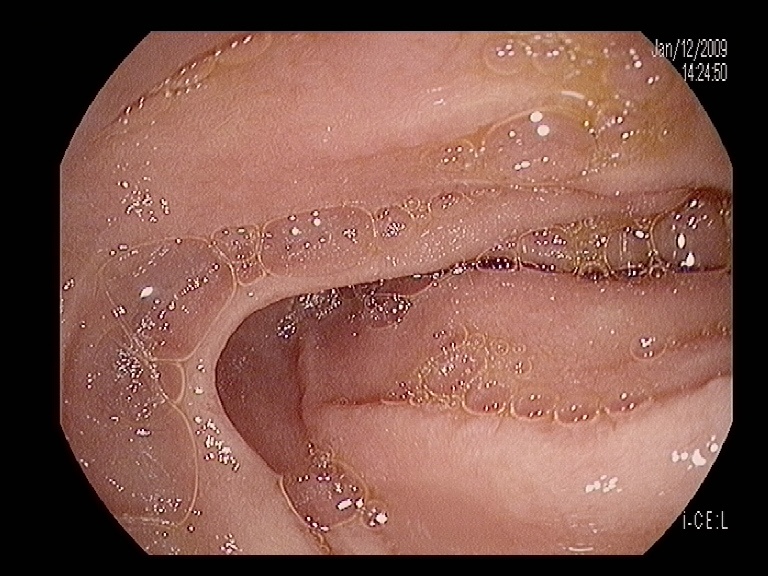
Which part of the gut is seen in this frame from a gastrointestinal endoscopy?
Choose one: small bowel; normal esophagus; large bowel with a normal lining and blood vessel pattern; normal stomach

small bowel